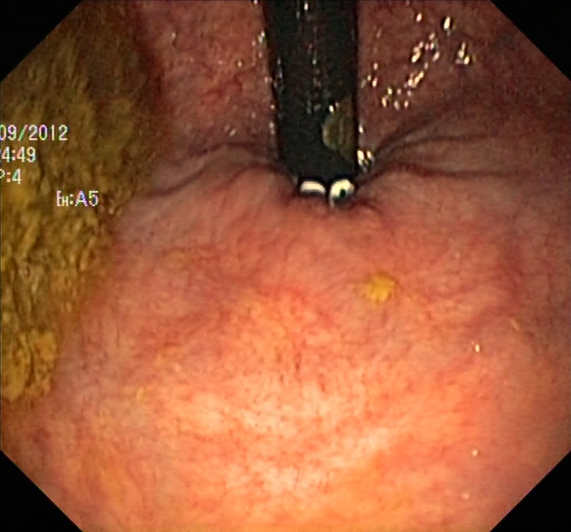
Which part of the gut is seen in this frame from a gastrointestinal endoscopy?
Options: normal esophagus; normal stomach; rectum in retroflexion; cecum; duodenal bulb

rectum in retroflexion